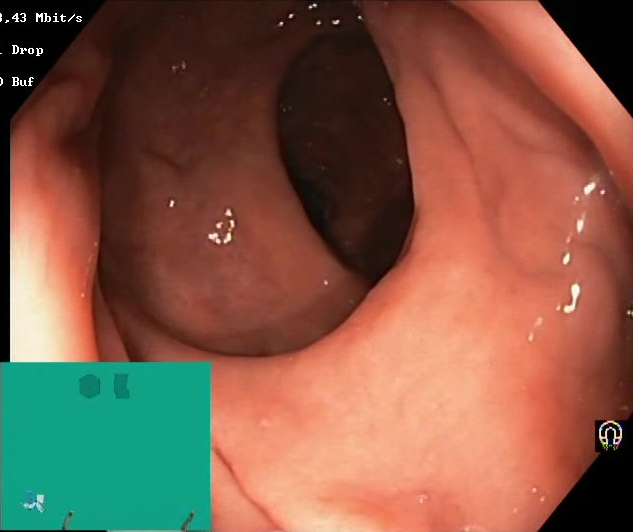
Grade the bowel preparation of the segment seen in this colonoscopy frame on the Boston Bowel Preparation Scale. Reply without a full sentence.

Boston Bowel Preparation Scale score 2–3 (adequate preparation)